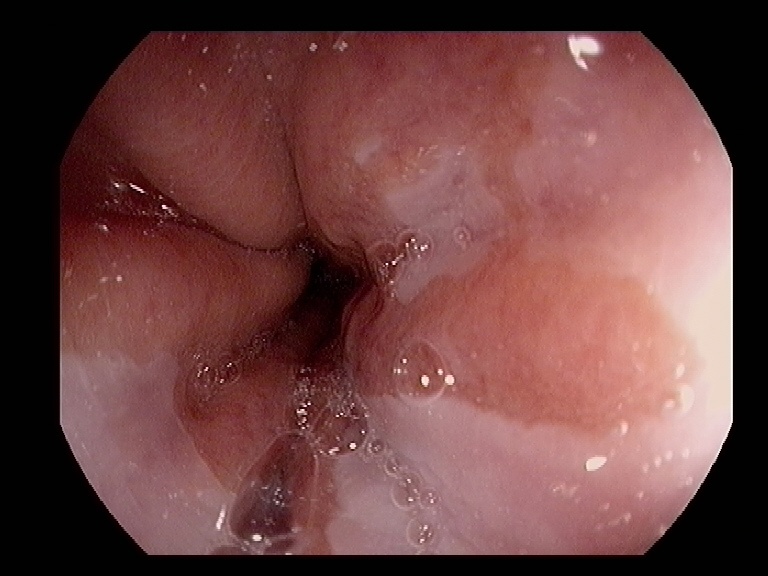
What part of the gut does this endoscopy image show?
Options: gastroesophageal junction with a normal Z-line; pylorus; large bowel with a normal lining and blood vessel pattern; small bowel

gastroesophageal junction with a normal Z-line